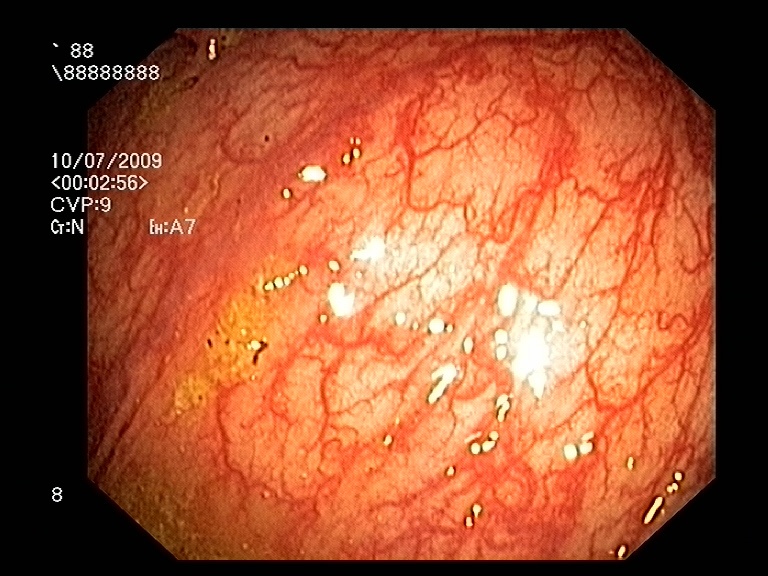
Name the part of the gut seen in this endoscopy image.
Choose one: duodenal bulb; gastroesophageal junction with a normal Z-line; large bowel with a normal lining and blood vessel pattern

large bowel with a normal lining and blood vessel pattern